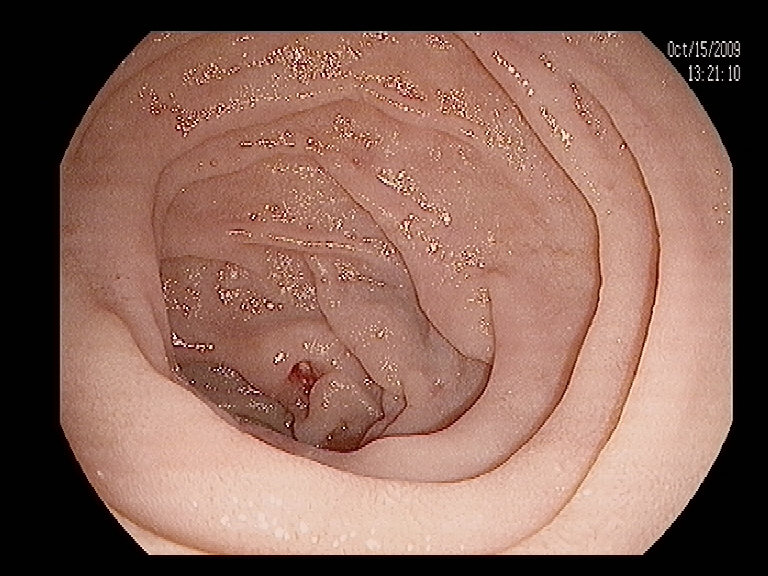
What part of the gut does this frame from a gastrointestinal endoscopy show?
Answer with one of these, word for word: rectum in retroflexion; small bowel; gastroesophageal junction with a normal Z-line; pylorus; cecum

small bowel